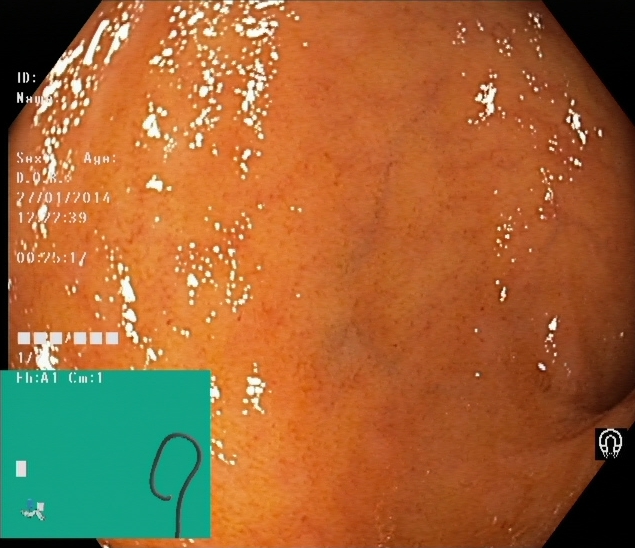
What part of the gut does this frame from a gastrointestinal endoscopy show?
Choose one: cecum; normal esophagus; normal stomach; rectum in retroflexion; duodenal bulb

cecum